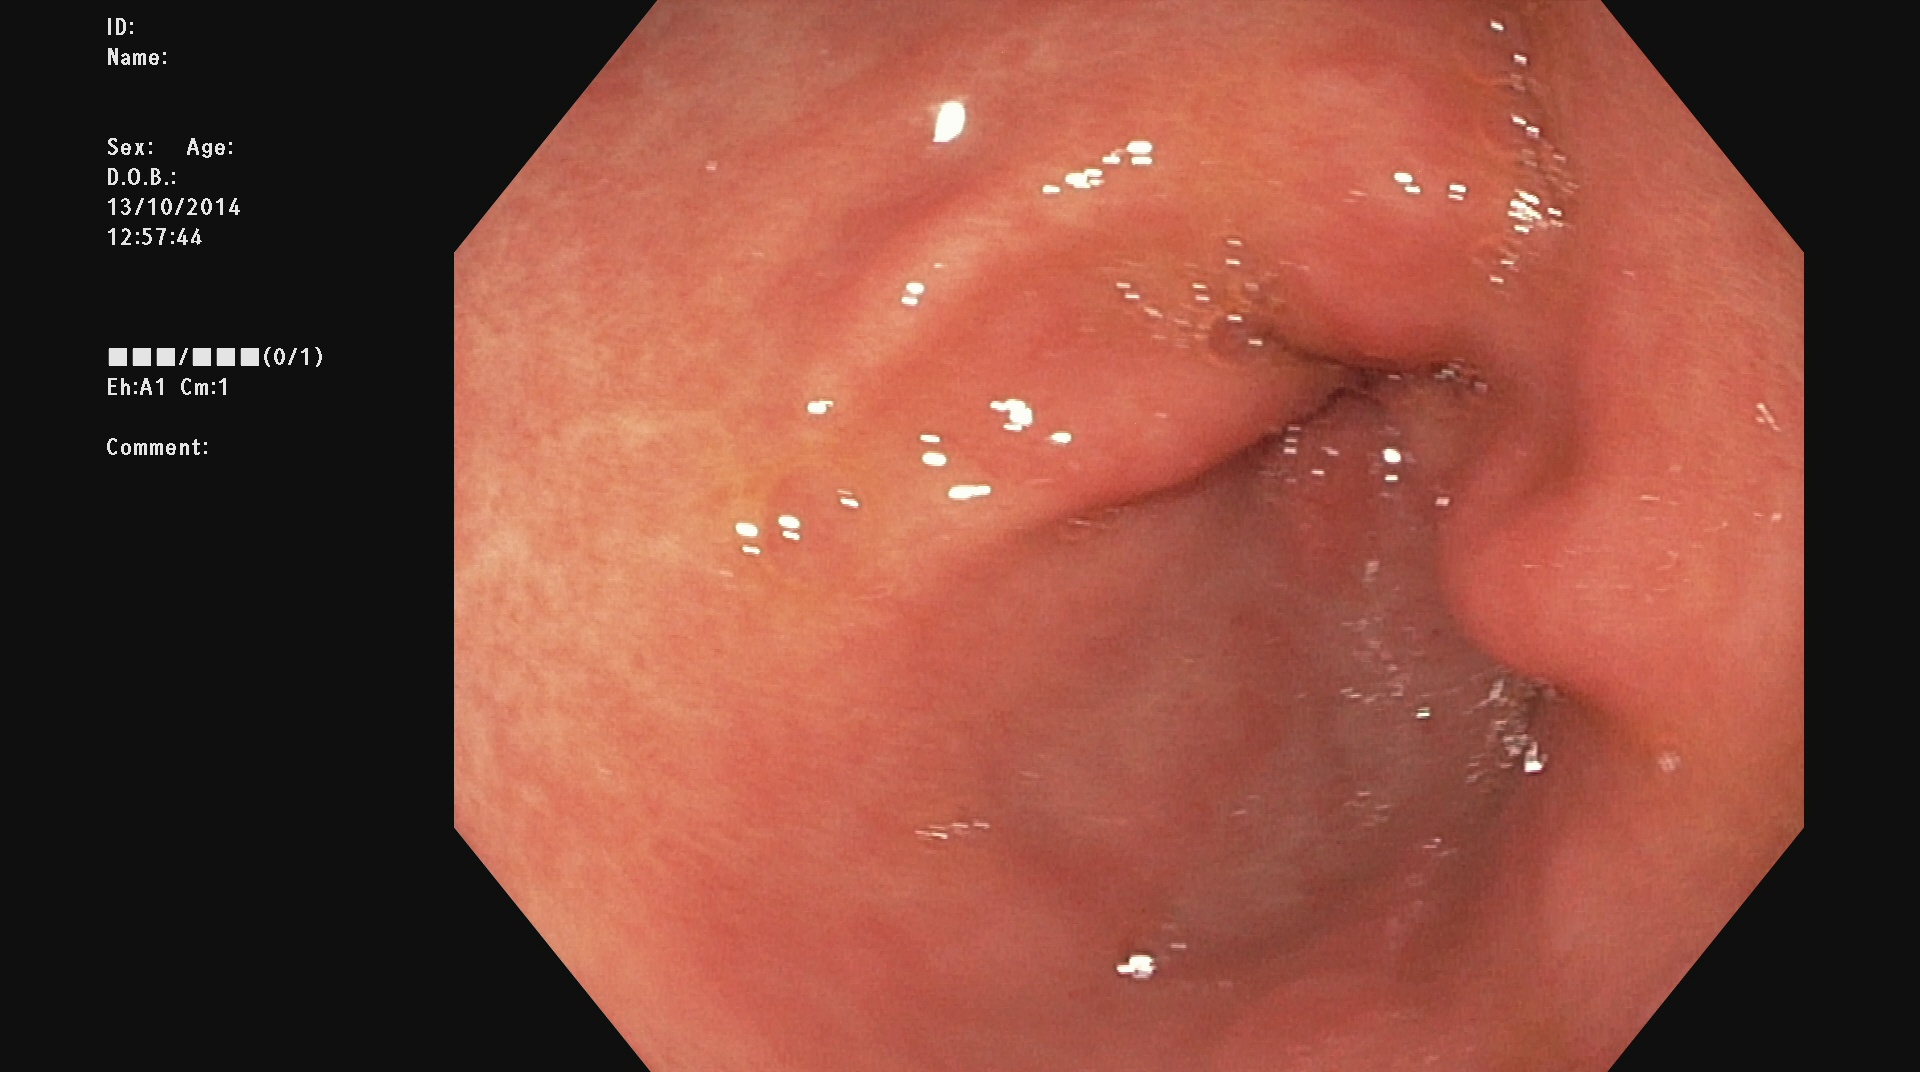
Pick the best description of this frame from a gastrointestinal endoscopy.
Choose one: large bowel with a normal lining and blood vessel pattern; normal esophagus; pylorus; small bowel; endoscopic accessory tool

pylorus